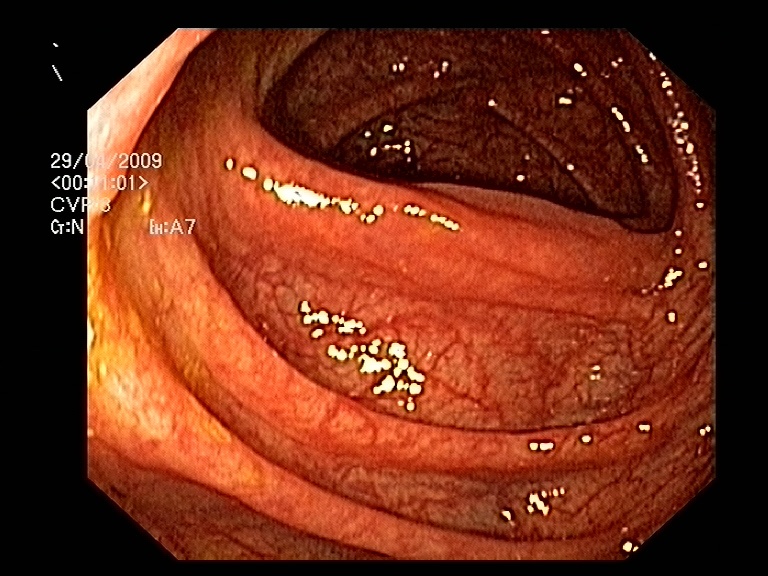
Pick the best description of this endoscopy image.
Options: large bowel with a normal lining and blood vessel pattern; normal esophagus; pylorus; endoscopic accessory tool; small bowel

large bowel with a normal lining and blood vessel pattern